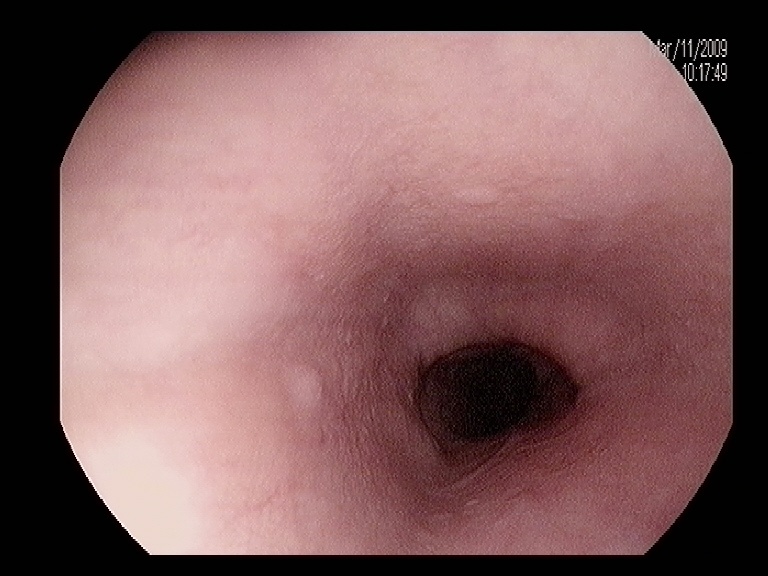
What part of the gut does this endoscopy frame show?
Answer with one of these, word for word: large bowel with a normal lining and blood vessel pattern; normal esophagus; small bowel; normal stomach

normal esophagus